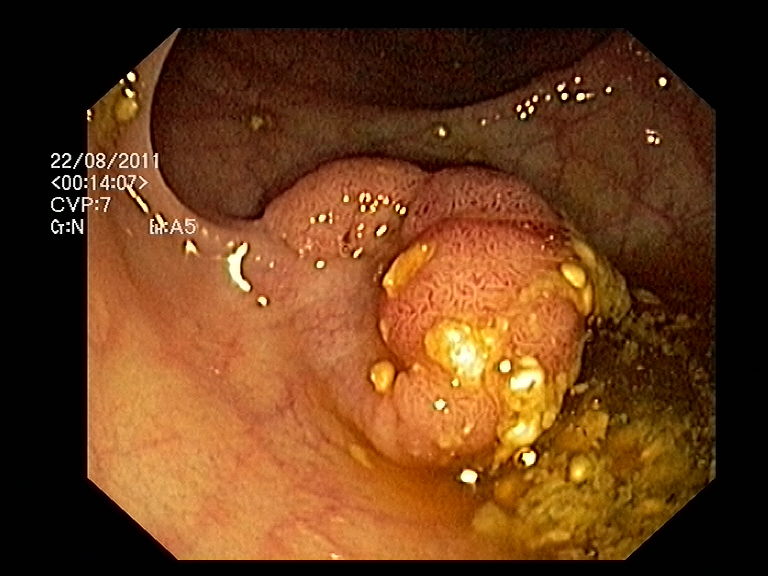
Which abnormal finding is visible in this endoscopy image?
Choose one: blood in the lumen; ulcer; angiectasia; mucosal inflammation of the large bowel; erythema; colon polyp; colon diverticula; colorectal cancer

colon polyp